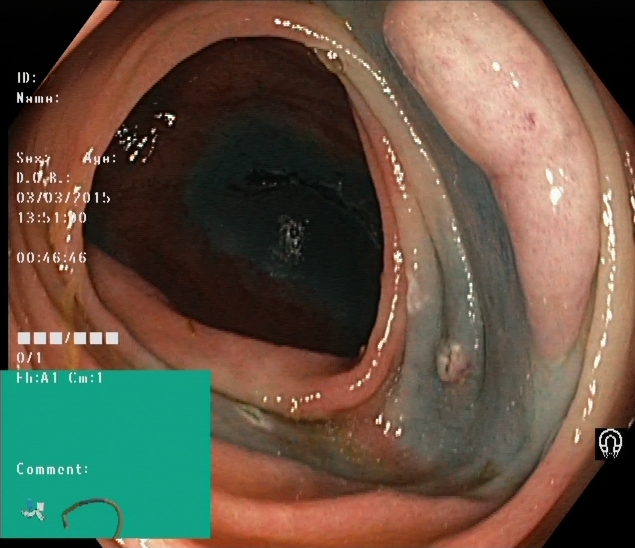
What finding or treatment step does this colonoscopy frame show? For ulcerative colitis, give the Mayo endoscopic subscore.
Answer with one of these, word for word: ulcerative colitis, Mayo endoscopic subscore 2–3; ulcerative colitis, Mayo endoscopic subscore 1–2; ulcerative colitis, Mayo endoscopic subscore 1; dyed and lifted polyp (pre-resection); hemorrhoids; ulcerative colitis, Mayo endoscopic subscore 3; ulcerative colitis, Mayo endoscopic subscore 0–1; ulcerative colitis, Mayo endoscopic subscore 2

dyed and lifted polyp (pre-resection)